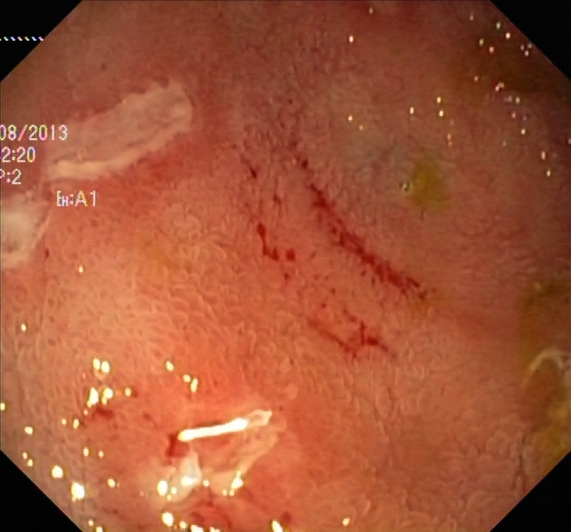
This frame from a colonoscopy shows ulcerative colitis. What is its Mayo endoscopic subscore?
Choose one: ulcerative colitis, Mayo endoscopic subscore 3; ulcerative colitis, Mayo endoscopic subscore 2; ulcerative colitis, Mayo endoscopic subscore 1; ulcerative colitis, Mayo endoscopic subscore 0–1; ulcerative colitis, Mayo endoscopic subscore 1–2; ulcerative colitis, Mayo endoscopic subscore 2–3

ulcerative colitis, Mayo endoscopic subscore 2